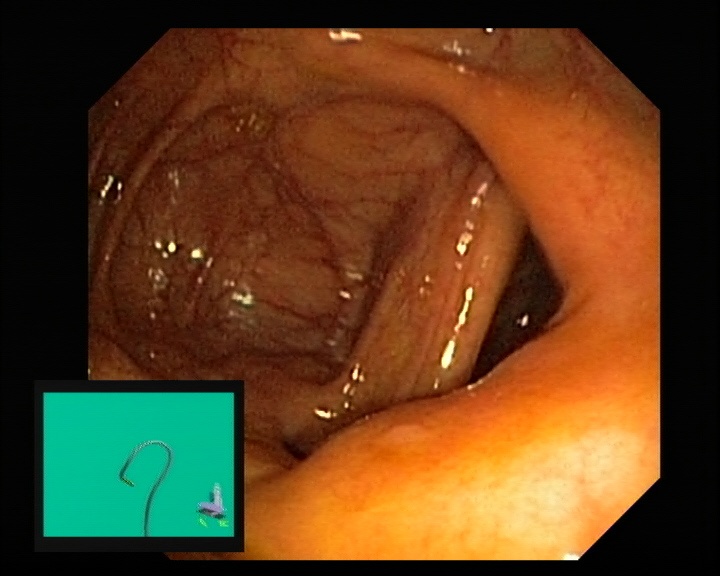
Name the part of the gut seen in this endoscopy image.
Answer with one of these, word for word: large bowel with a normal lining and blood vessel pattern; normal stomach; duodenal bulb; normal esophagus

large bowel with a normal lining and blood vessel pattern